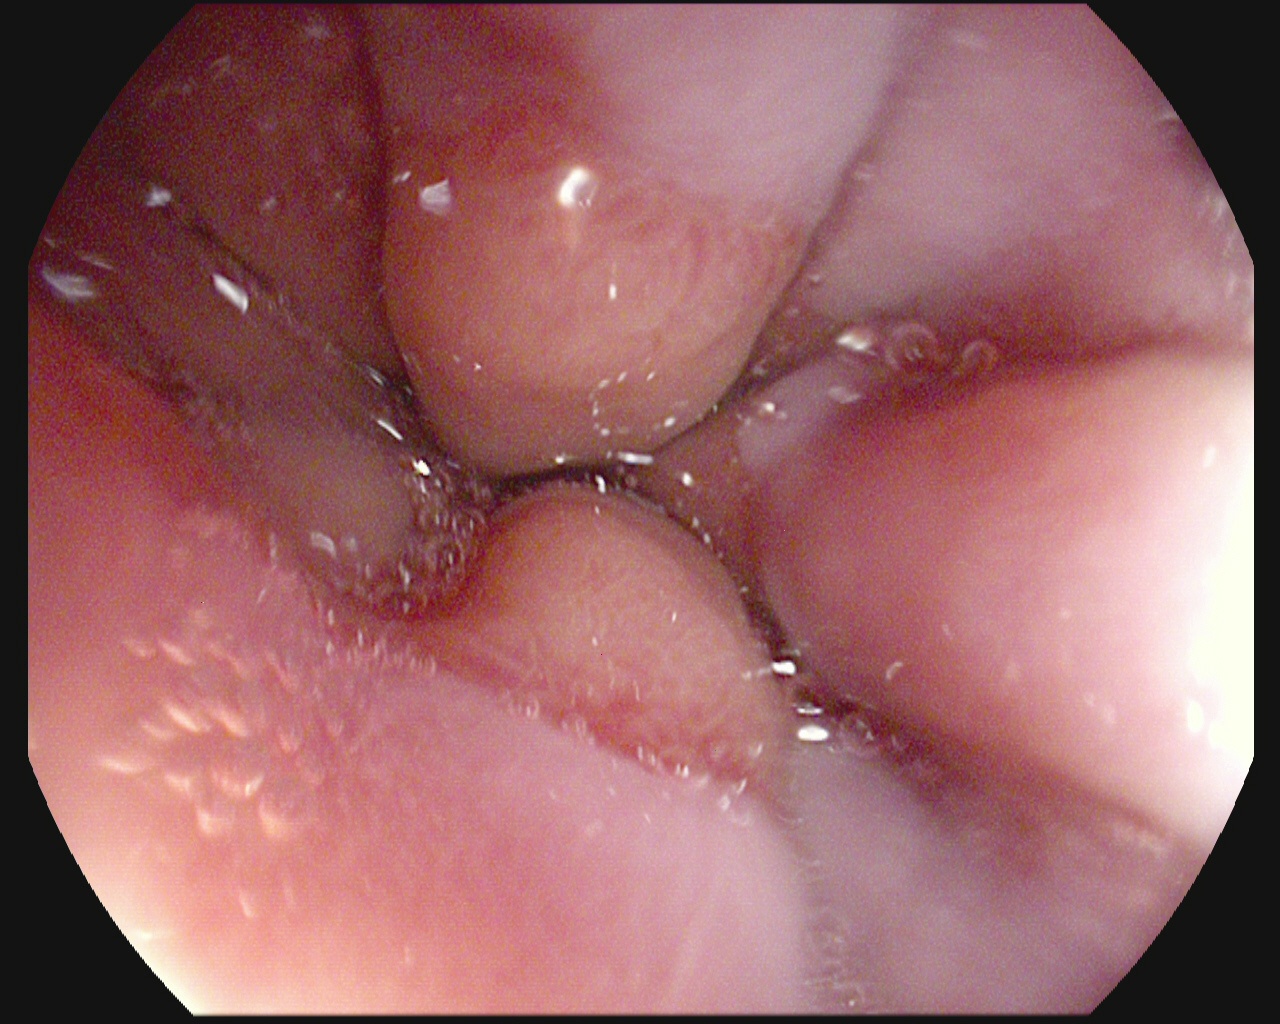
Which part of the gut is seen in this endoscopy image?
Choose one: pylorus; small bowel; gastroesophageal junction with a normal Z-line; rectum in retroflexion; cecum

gastroesophageal junction with a normal Z-line